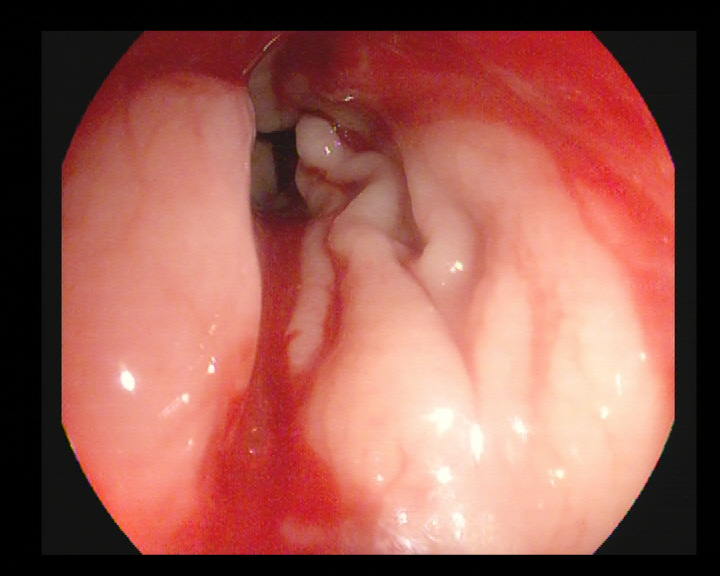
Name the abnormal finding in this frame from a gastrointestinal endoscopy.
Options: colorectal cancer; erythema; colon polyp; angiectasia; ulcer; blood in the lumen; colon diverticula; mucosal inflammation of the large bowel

blood in the lumen